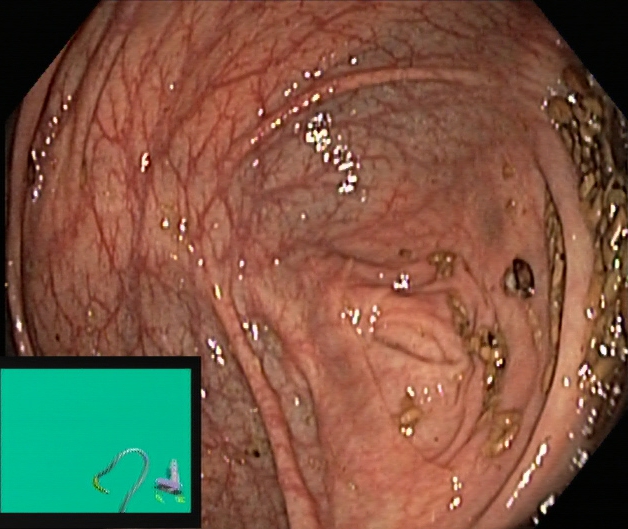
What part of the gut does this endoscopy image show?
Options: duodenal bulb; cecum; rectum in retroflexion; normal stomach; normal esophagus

cecum